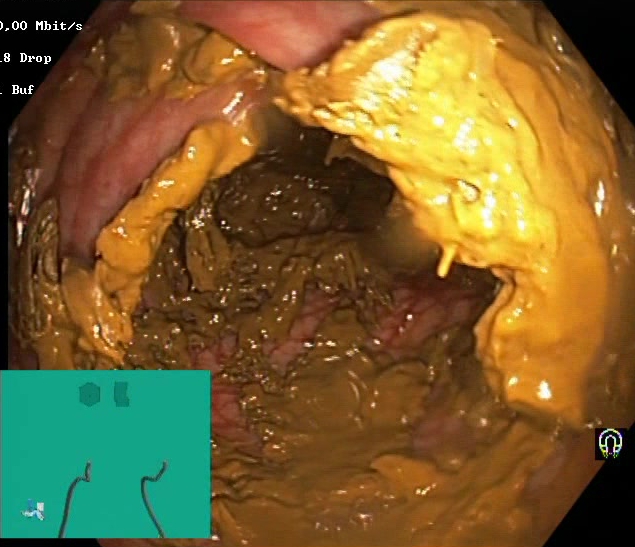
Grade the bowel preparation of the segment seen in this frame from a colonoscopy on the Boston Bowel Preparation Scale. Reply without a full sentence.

Boston Bowel Preparation Scale score 0–1 (inadequate preparation)